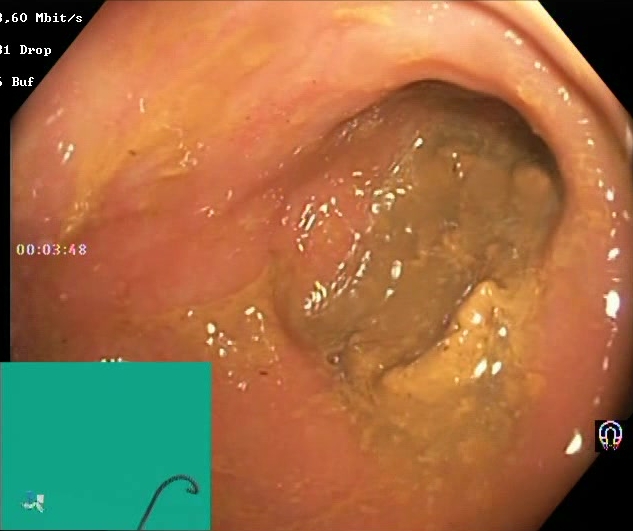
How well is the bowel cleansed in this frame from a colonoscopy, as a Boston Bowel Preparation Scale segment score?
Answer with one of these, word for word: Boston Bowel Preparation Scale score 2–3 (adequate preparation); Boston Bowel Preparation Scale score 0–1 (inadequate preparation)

Boston Bowel Preparation Scale score 0–1 (inadequate preparation)